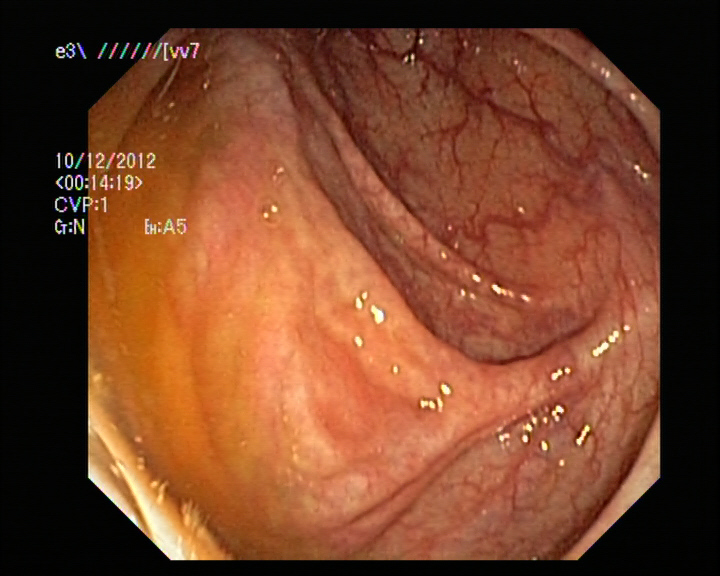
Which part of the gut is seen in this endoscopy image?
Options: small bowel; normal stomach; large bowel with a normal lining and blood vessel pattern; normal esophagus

large bowel with a normal lining and blood vessel pattern